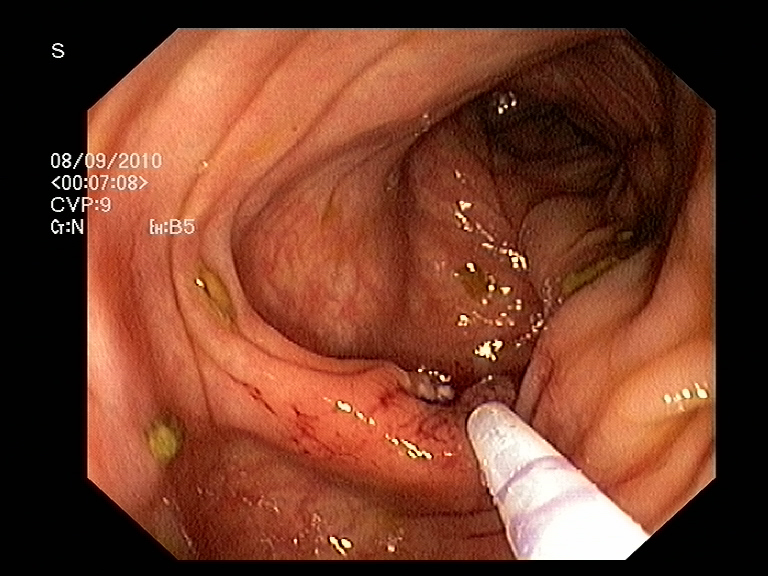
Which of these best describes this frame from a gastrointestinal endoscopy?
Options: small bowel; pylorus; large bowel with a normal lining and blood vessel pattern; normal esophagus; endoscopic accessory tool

endoscopic accessory tool